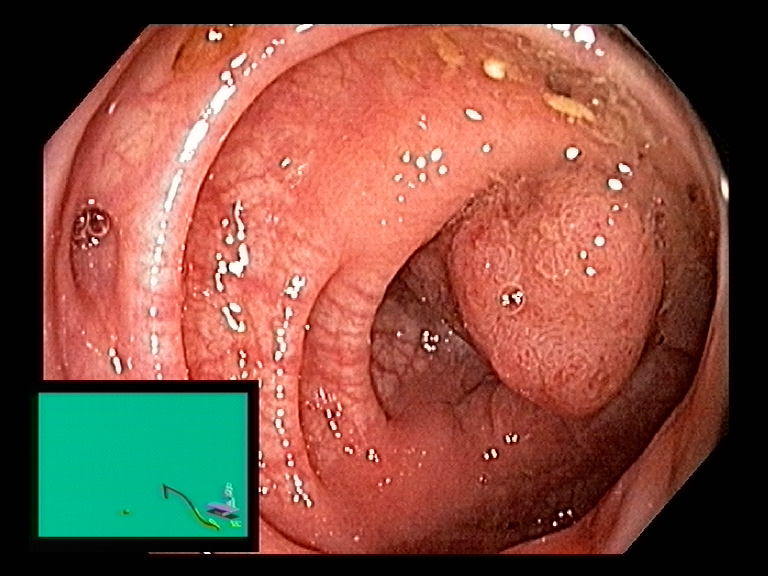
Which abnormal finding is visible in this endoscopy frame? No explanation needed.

colon polyp